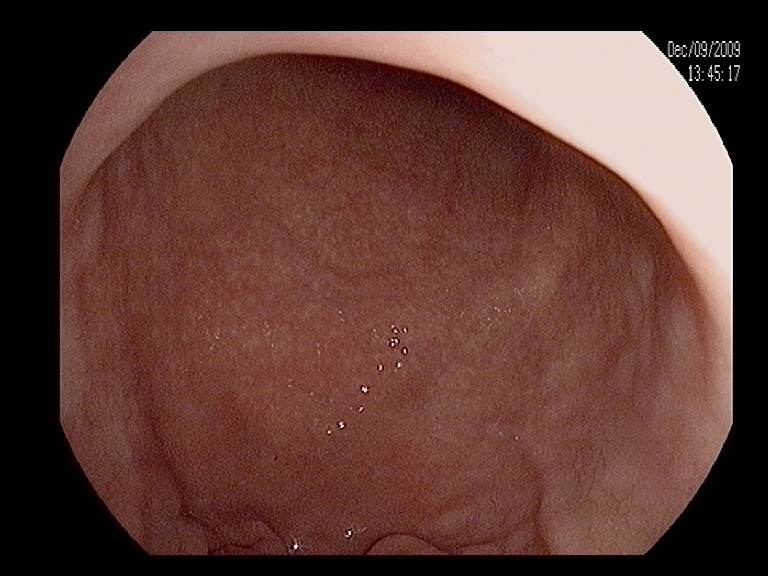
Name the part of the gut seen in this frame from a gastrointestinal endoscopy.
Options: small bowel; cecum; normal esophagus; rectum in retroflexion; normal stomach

normal stomach